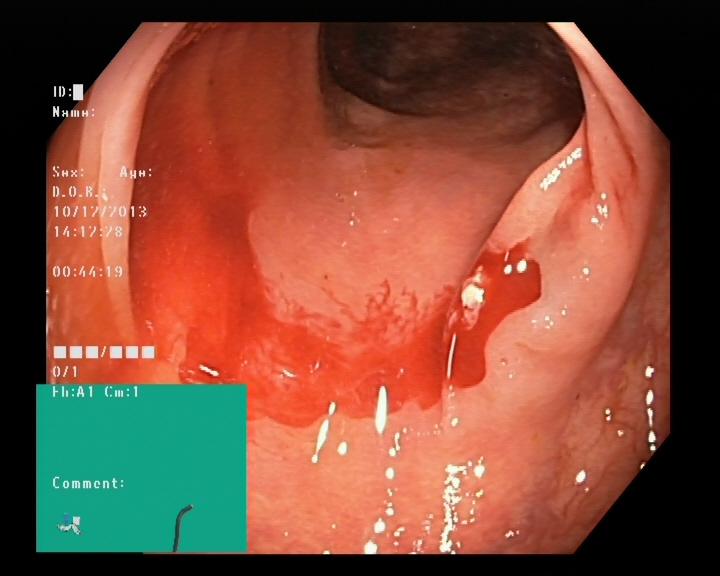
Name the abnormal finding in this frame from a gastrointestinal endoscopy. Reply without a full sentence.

blood in the lumen